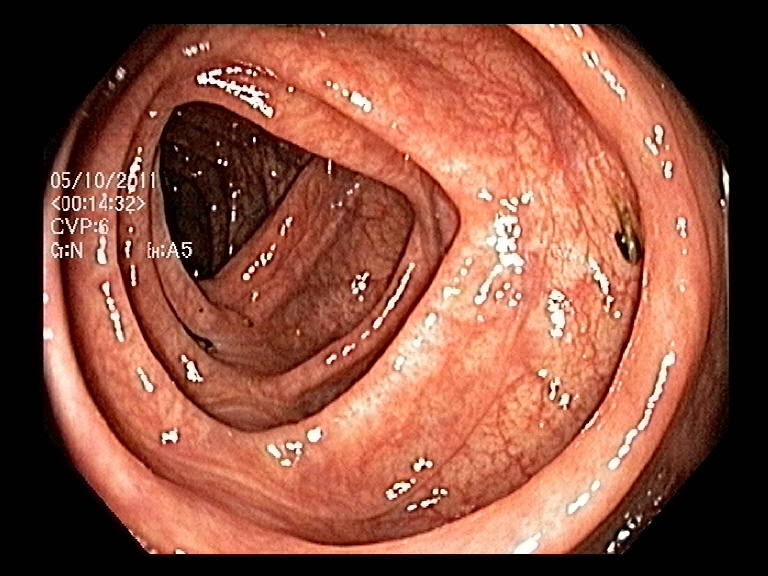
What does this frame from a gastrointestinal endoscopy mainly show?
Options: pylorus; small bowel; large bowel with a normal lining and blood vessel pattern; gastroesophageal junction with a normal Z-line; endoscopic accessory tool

large bowel with a normal lining and blood vessel pattern